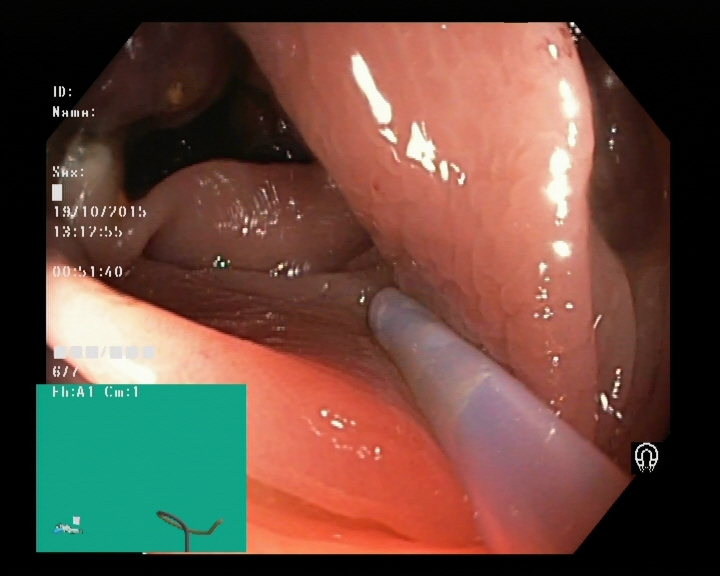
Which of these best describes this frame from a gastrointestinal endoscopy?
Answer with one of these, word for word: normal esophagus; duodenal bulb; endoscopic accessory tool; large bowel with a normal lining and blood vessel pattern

endoscopic accessory tool